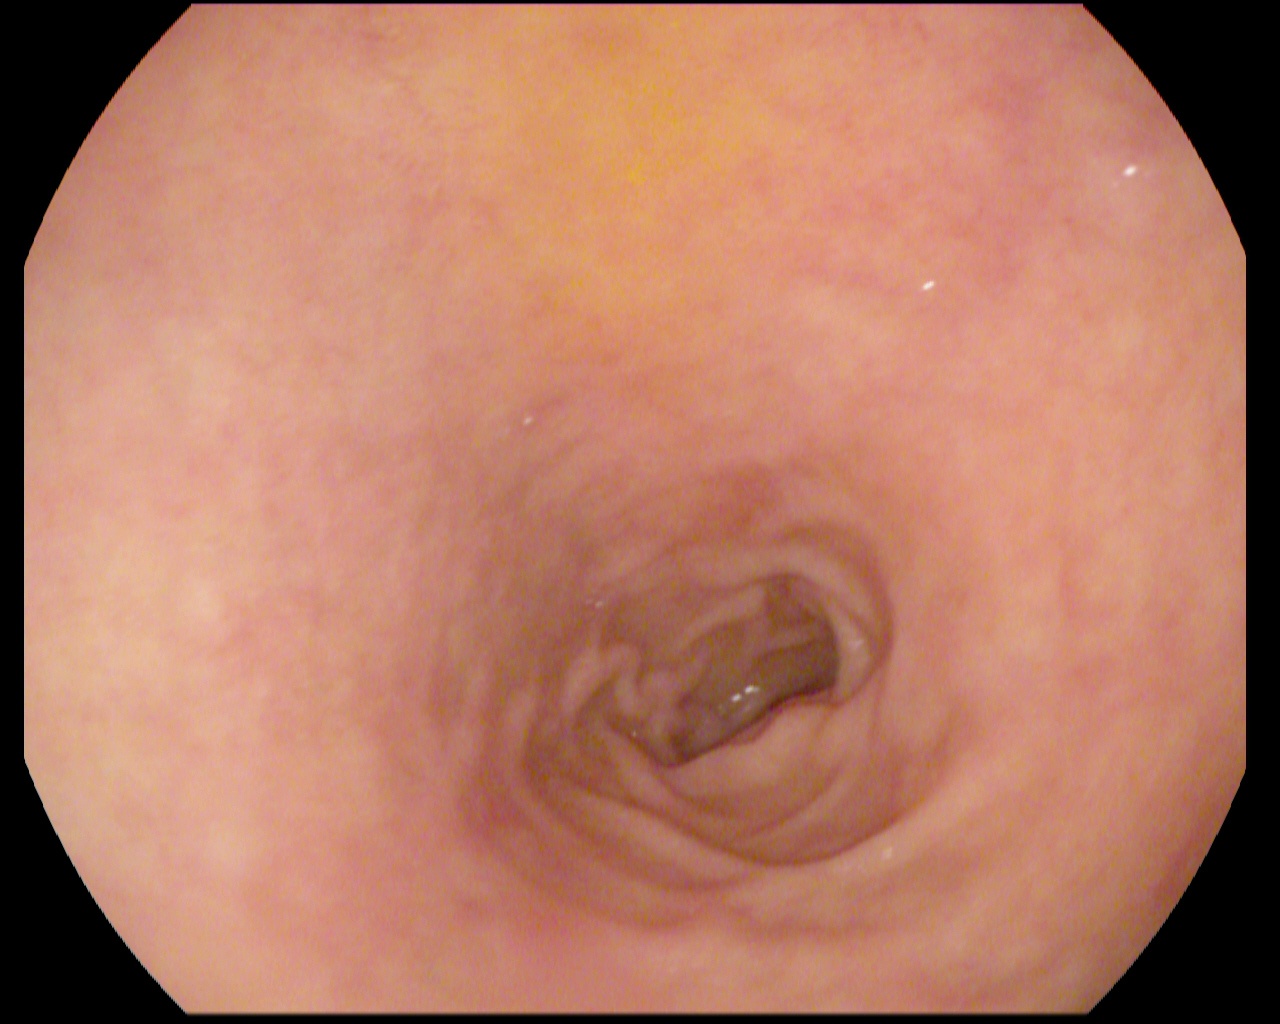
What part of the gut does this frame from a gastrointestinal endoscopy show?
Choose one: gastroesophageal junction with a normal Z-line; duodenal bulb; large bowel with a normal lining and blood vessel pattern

duodenal bulb